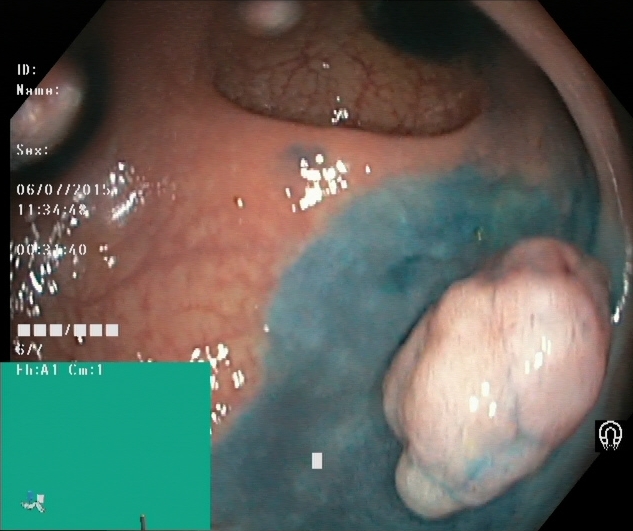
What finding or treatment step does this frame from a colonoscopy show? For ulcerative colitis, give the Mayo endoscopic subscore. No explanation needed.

dyed and lifted polyp (pre-resection)